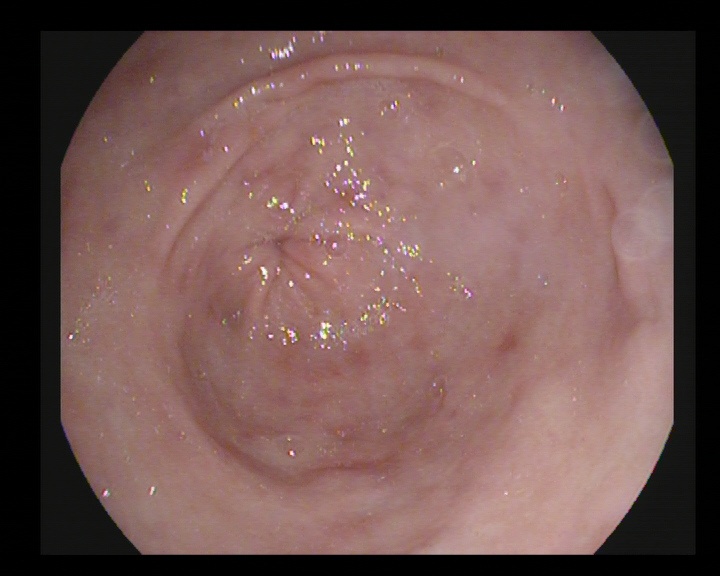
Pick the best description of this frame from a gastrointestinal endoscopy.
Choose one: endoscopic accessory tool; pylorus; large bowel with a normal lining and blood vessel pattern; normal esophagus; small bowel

pylorus